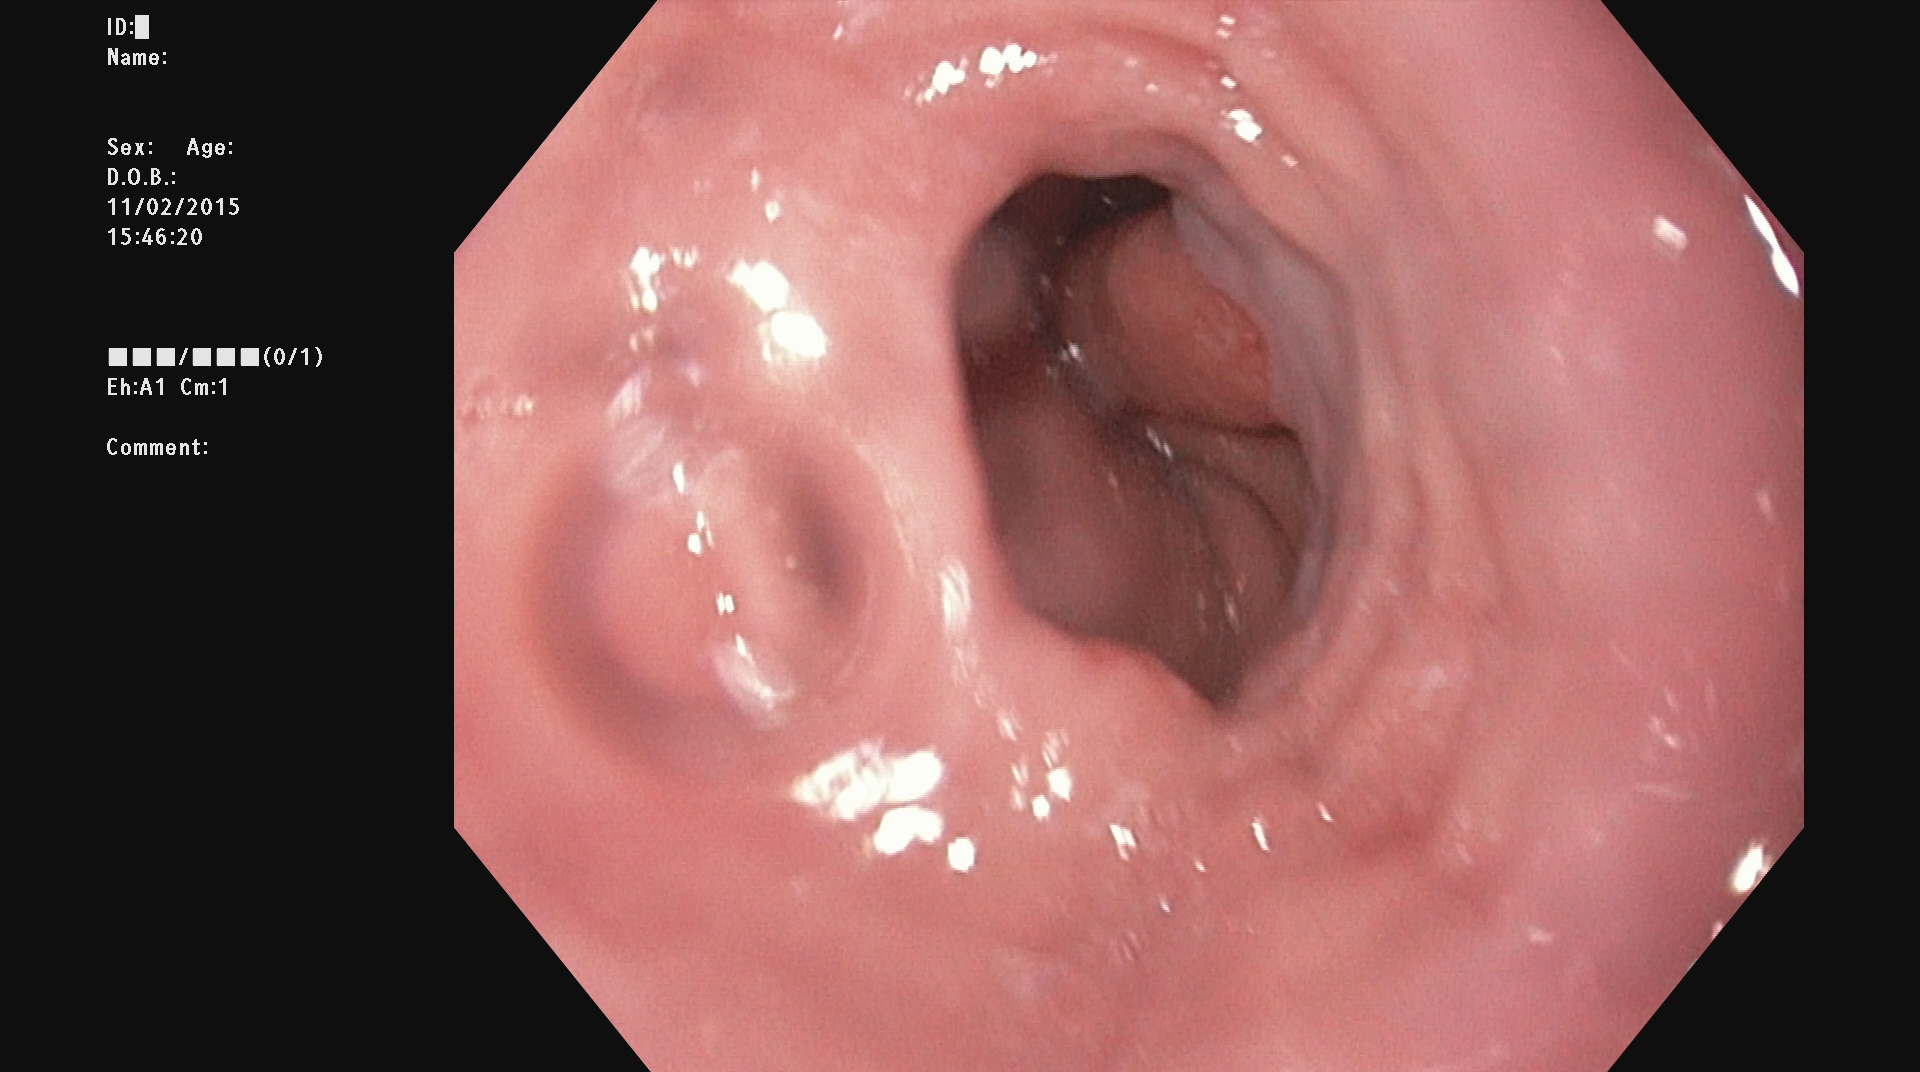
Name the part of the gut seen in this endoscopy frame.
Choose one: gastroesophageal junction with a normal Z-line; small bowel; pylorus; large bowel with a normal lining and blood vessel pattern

gastroesophageal junction with a normal Z-line